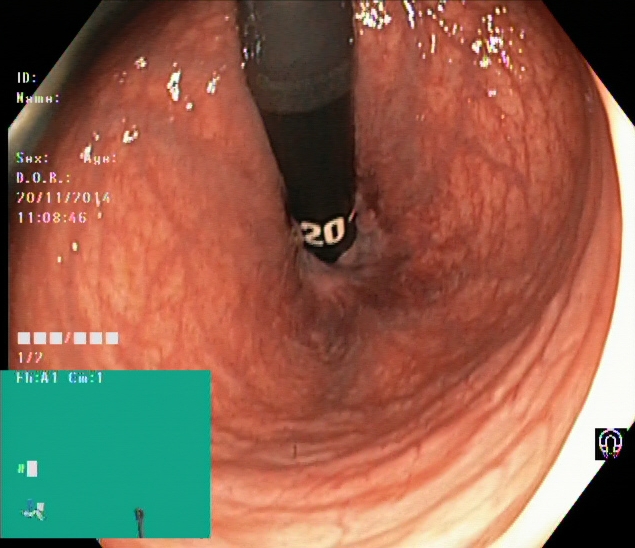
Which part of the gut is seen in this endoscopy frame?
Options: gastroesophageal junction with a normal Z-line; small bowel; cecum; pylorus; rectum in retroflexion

rectum in retroflexion